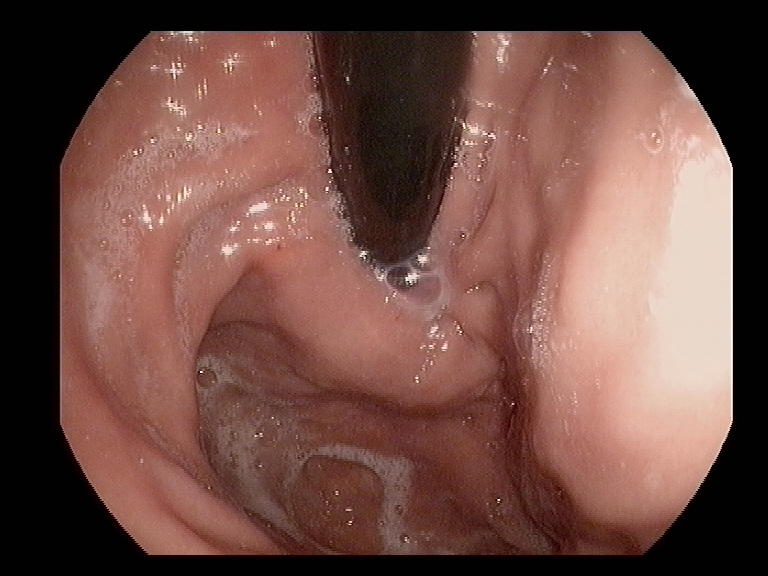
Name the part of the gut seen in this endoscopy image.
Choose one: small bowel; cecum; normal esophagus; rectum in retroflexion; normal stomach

normal stomach